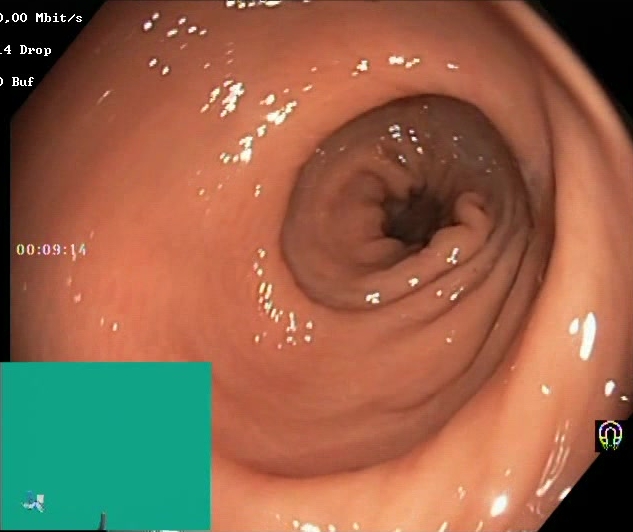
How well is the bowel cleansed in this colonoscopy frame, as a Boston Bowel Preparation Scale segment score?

Boston Bowel Preparation Scale score 2–3 (adequate preparation)